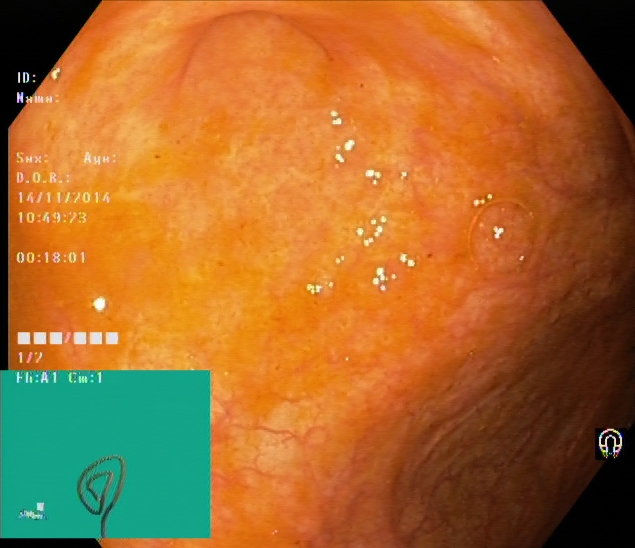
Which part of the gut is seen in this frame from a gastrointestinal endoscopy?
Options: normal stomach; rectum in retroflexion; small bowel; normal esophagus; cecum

cecum